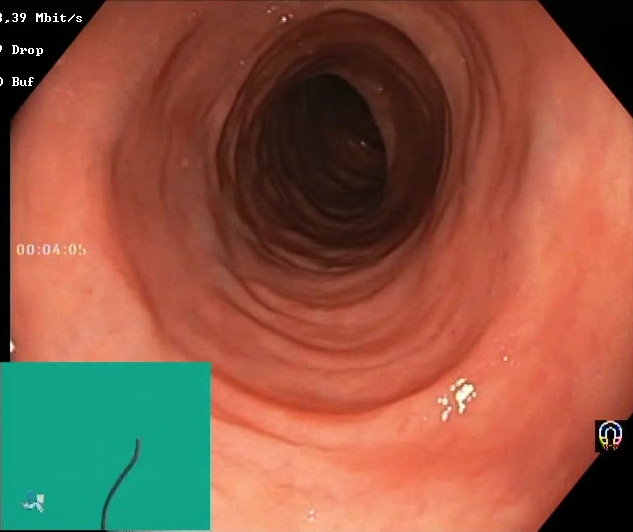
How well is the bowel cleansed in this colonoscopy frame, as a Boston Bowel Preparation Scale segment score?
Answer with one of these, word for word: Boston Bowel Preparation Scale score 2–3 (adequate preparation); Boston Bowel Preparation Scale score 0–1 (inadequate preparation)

Boston Bowel Preparation Scale score 2–3 (adequate preparation)